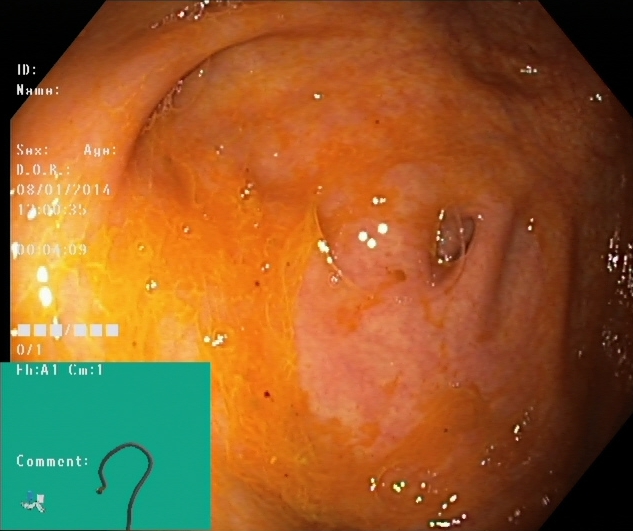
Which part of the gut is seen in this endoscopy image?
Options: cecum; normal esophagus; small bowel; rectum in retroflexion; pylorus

cecum